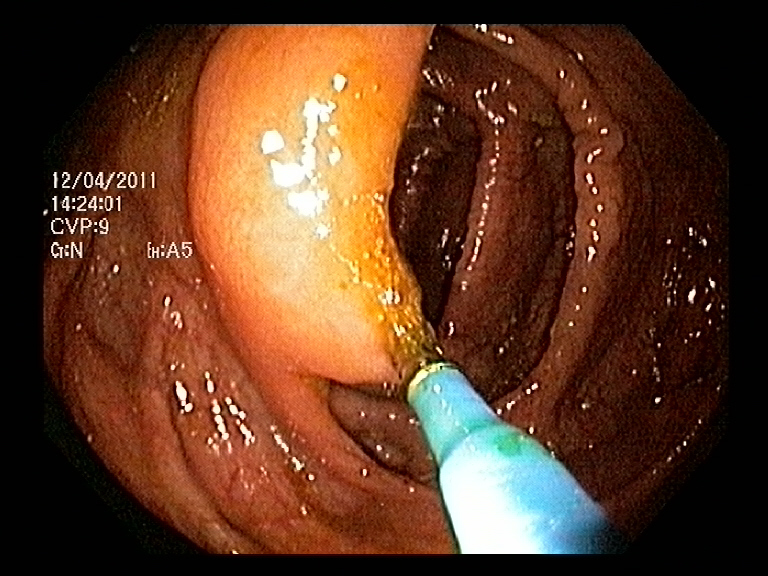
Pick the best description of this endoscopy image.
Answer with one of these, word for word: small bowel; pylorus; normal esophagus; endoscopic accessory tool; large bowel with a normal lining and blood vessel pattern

endoscopic accessory tool